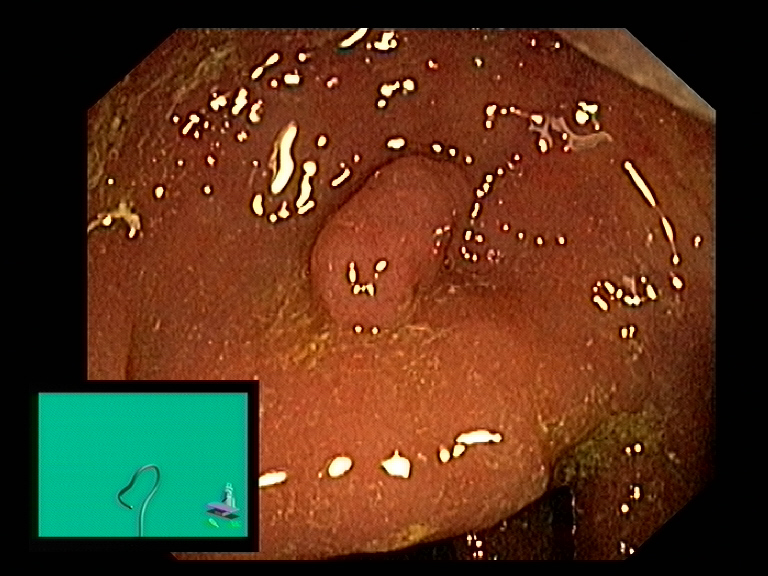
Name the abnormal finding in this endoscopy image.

colon polyp